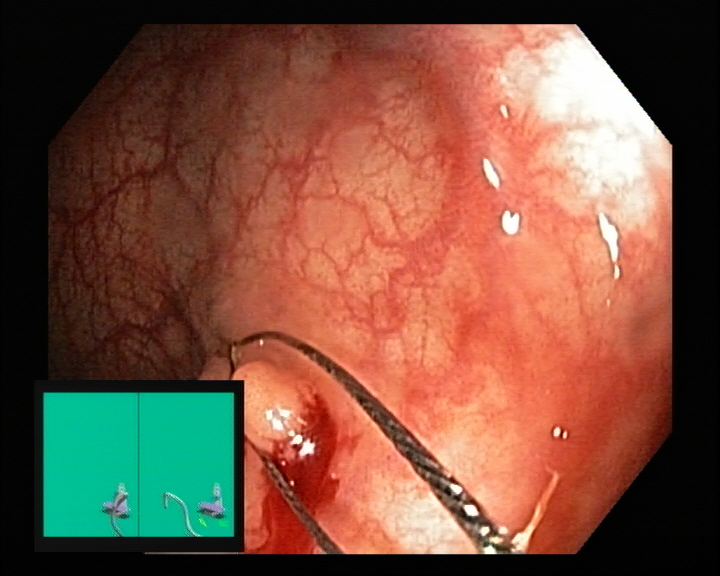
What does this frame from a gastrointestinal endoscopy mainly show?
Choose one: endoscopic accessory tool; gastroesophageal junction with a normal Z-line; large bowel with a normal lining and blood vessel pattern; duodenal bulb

endoscopic accessory tool